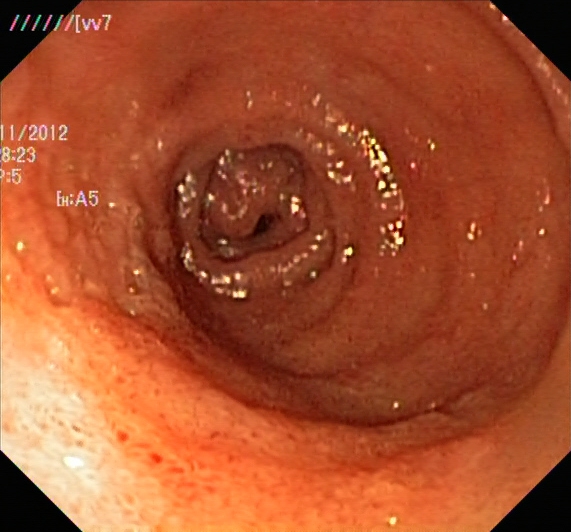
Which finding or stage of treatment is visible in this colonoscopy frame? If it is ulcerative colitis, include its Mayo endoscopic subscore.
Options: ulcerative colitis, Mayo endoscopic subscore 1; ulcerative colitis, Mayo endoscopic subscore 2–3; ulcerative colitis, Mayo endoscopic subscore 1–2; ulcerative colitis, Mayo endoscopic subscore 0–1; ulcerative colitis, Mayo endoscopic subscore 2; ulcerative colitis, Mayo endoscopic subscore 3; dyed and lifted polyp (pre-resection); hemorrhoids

ulcerative colitis, Mayo endoscopic subscore 2